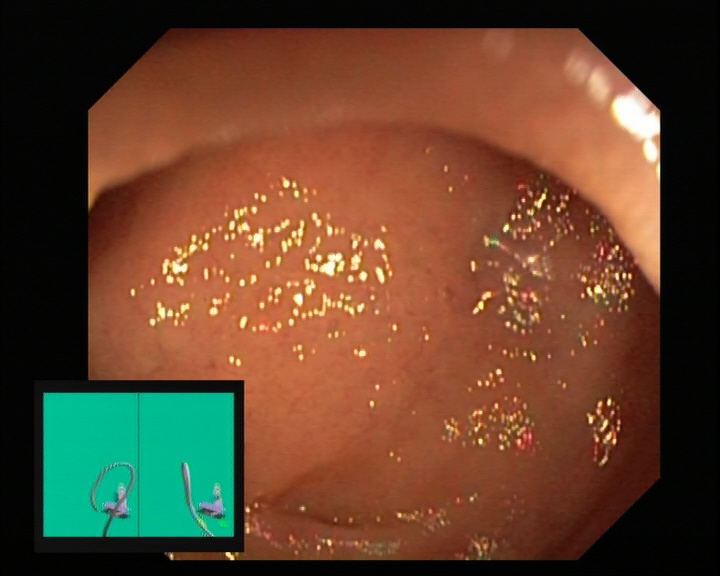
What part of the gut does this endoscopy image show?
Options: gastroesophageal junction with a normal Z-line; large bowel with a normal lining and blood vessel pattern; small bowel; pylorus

large bowel with a normal lining and blood vessel pattern